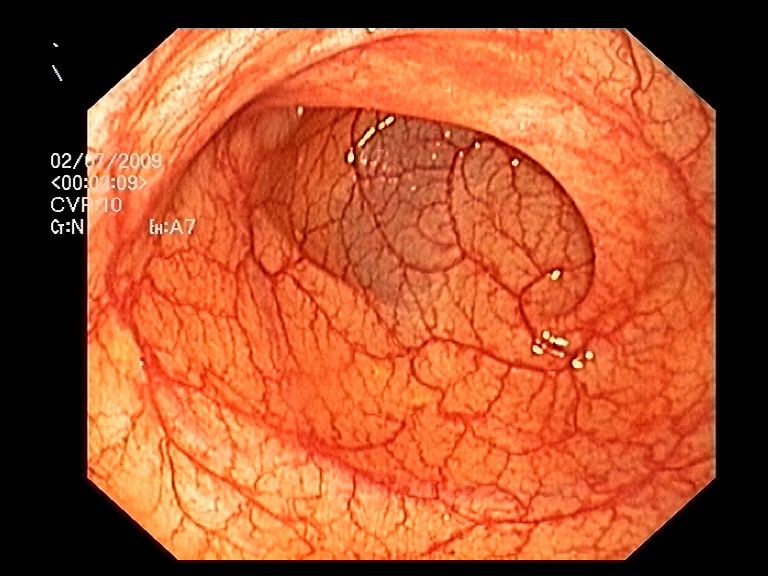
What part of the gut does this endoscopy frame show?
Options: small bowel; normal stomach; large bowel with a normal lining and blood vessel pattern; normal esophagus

large bowel with a normal lining and blood vessel pattern